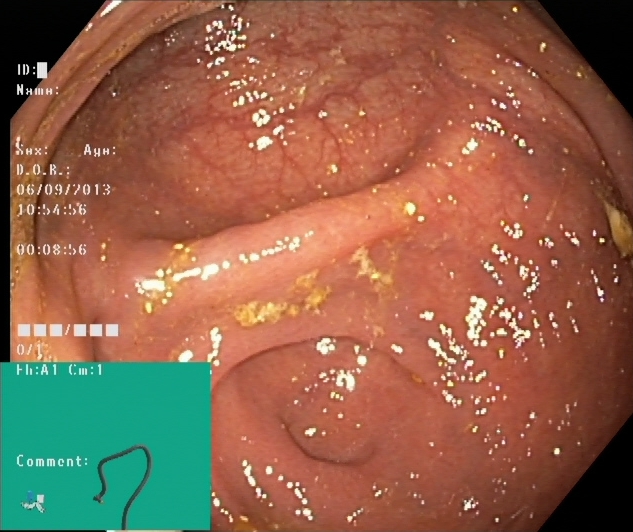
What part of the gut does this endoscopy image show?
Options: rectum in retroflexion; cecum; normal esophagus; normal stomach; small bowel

cecum